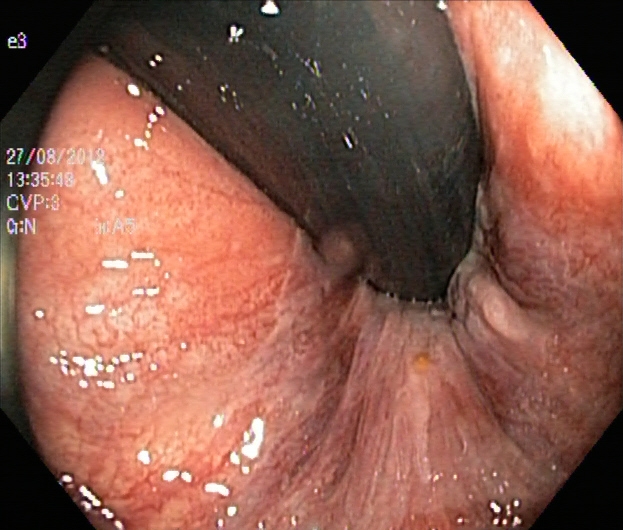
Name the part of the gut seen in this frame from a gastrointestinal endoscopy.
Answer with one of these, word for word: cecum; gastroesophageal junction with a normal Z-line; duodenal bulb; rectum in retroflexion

rectum in retroflexion